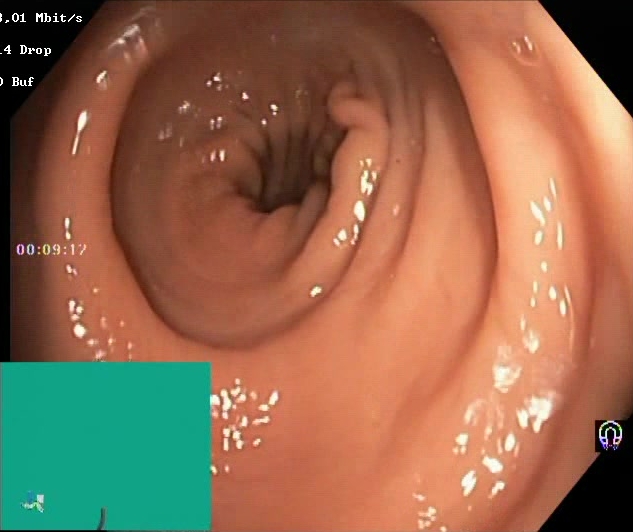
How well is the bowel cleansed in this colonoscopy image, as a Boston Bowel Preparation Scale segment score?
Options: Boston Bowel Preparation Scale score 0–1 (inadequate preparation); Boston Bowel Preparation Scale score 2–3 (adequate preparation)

Boston Bowel Preparation Scale score 2–3 (adequate preparation)